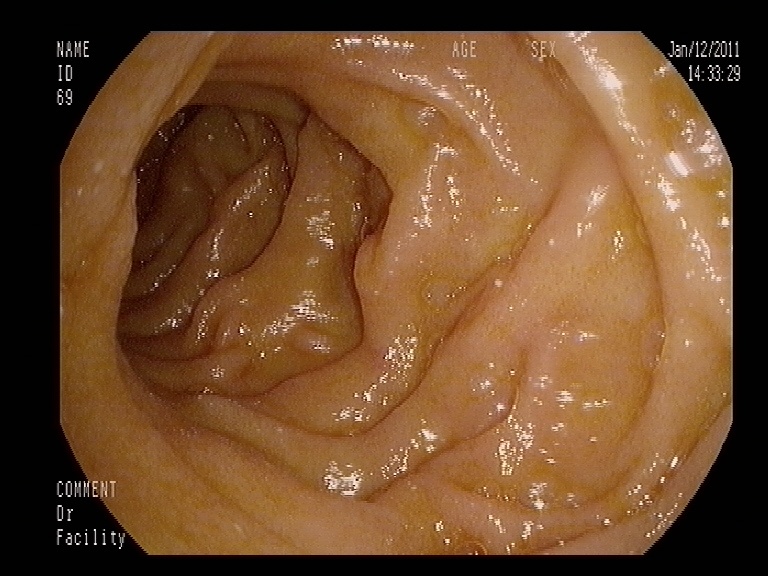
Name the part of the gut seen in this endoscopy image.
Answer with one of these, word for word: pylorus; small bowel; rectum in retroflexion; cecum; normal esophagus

small bowel